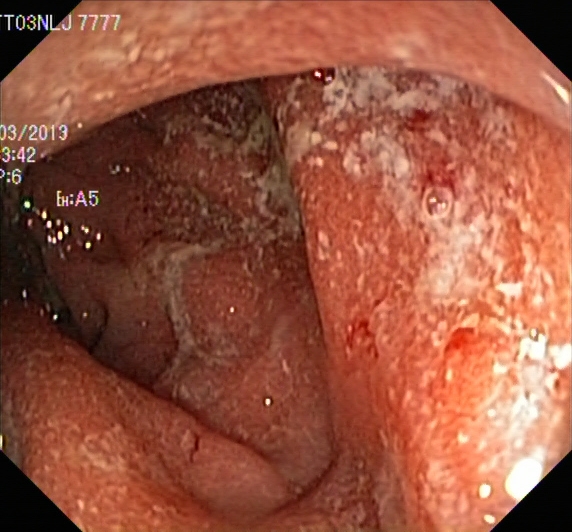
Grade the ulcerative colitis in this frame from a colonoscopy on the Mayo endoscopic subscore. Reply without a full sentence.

ulcerative colitis, Mayo endoscopic subscore 2